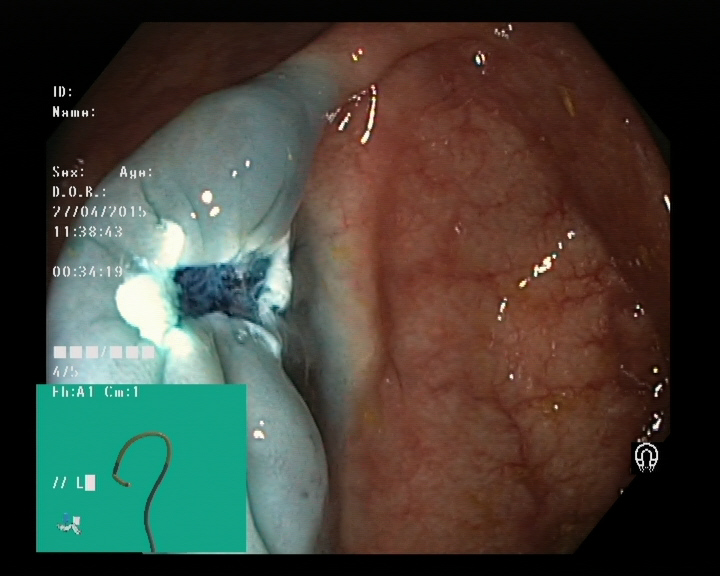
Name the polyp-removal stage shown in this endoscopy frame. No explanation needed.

dyed resection margin (post-polypectomy)